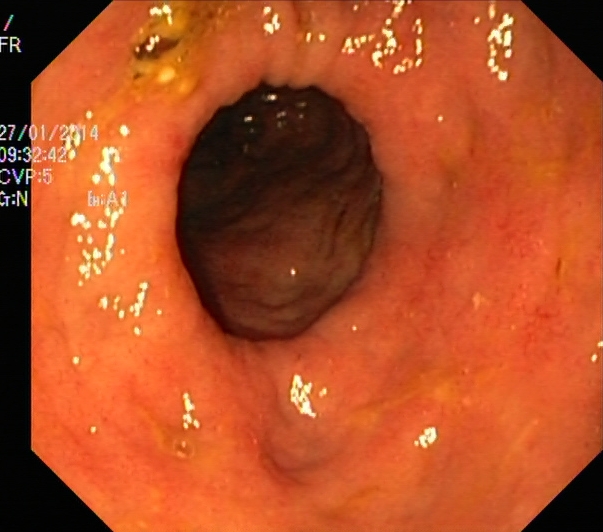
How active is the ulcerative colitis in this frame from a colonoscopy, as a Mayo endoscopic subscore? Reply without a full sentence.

ulcerative colitis, Mayo endoscopic subscore 2